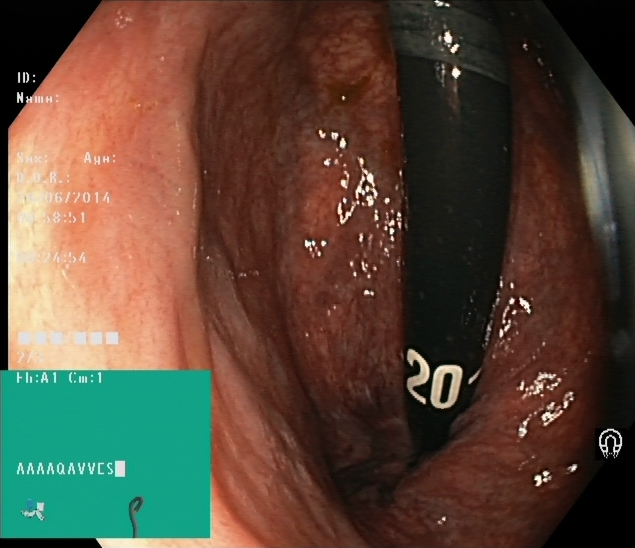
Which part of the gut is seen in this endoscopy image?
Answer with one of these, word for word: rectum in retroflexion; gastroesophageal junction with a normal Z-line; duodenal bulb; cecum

rectum in retroflexion